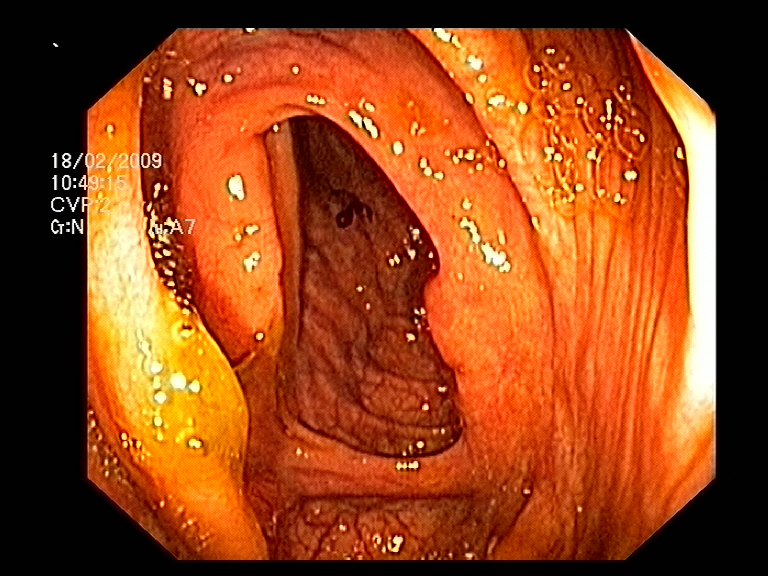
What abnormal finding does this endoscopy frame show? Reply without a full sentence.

colon polyp